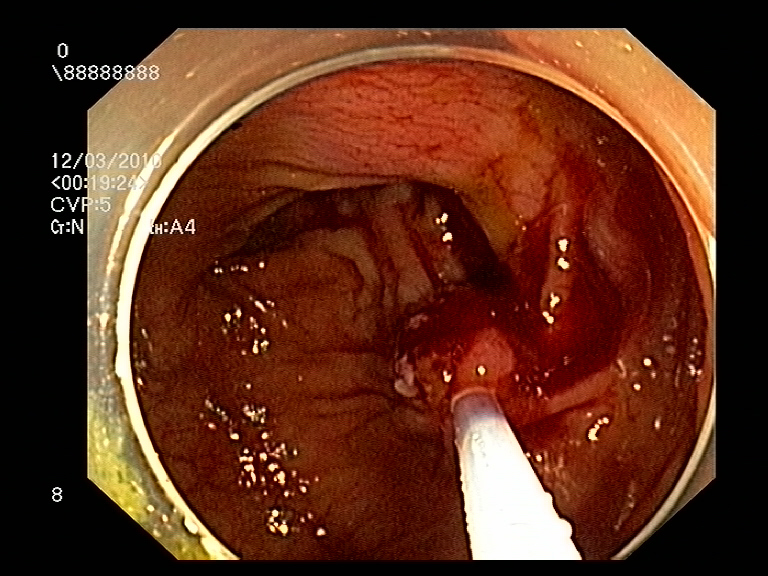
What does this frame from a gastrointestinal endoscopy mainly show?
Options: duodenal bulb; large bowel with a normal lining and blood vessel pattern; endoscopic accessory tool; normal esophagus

endoscopic accessory tool